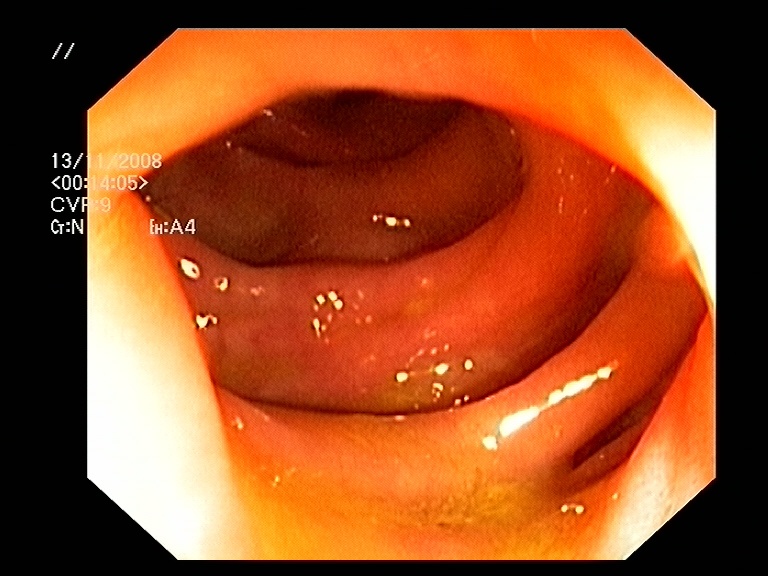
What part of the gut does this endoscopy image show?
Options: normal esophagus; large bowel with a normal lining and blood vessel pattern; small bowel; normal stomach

large bowel with a normal lining and blood vessel pattern